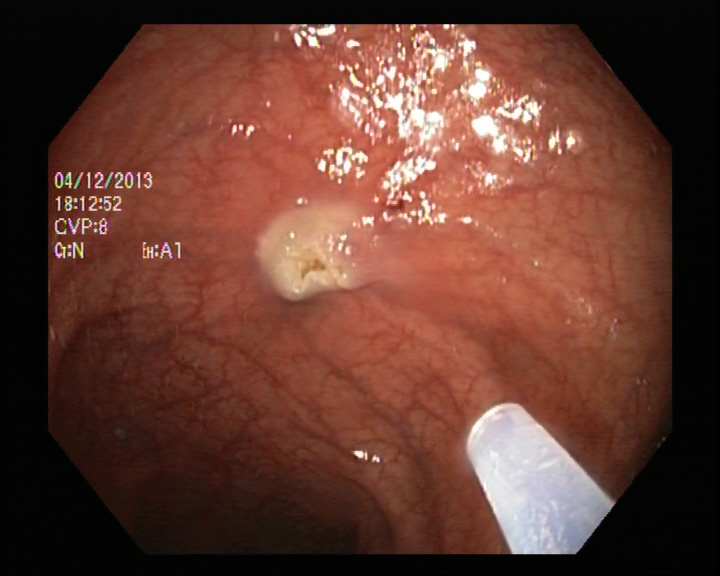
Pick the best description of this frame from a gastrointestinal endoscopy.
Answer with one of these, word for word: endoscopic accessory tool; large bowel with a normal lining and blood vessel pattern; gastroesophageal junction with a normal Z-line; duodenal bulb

endoscopic accessory tool